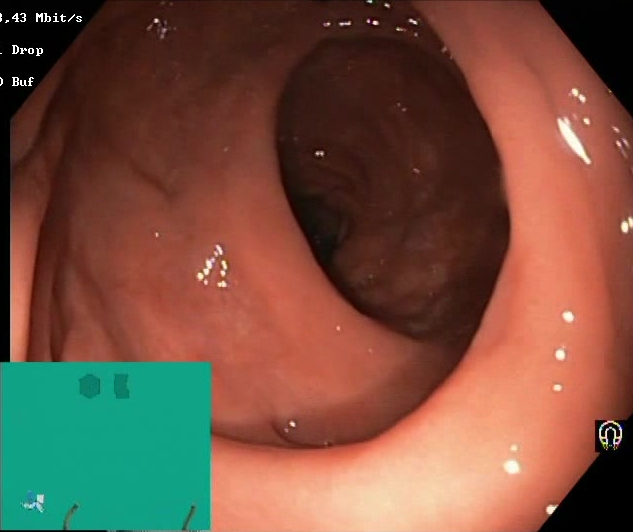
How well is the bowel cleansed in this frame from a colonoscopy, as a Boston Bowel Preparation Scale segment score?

Boston Bowel Preparation Scale score 2–3 (adequate preparation)